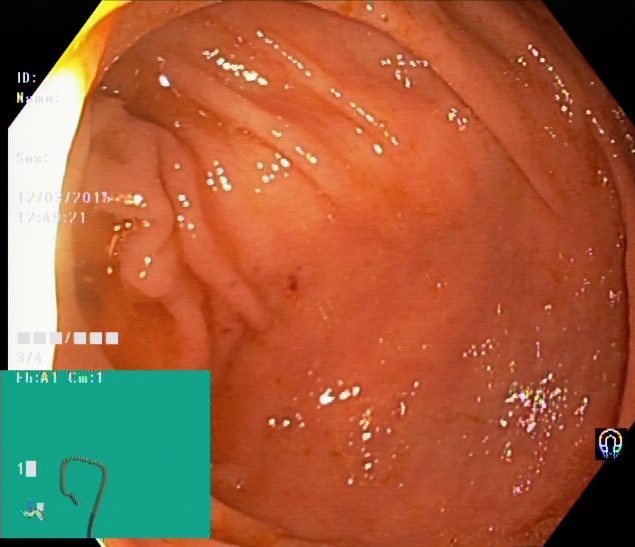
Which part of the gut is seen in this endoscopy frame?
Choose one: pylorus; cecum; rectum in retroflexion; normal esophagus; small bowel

cecum